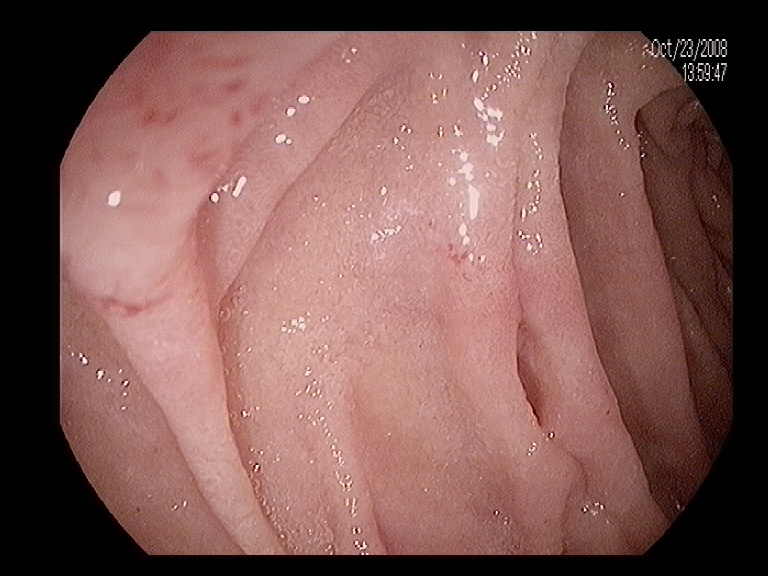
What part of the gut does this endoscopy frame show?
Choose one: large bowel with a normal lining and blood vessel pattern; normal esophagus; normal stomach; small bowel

small bowel